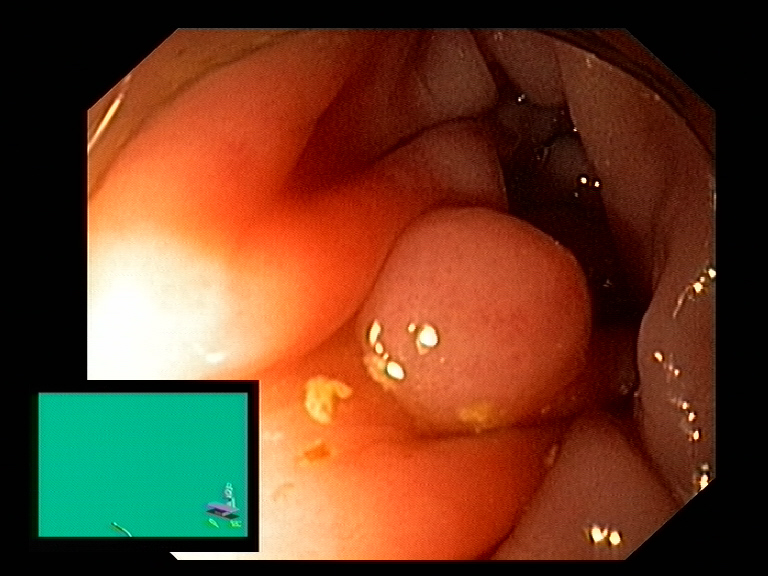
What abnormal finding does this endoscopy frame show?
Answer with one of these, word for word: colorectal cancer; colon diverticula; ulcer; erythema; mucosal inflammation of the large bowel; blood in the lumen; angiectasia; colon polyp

colon polyp